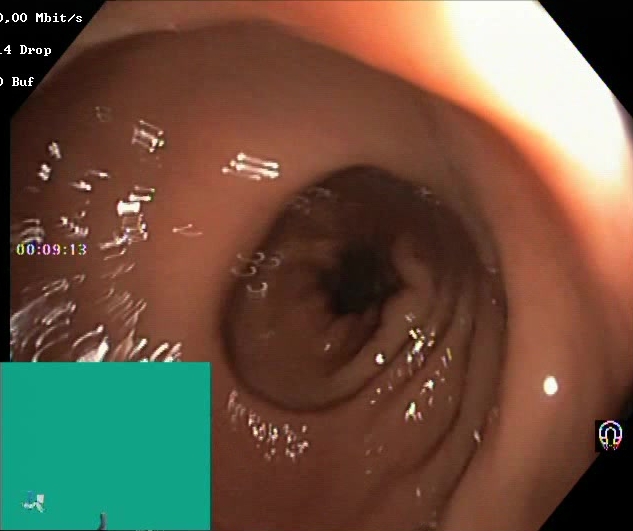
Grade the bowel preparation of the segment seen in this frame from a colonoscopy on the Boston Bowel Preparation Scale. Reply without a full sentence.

Boston Bowel Preparation Scale score 2–3 (adequate preparation)